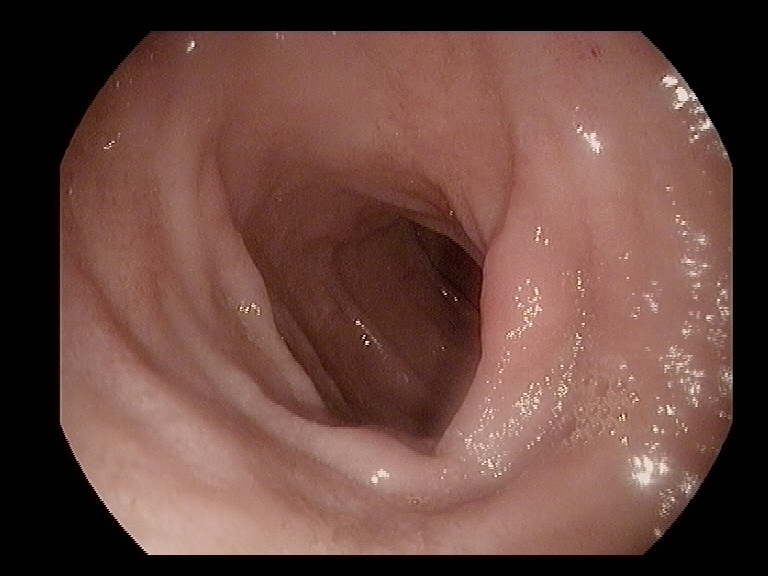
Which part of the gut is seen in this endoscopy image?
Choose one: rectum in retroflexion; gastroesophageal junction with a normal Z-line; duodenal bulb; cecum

duodenal bulb